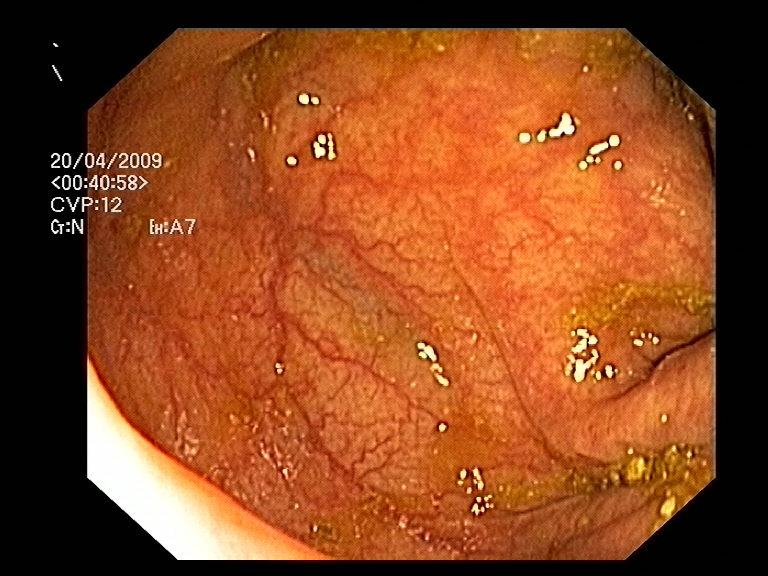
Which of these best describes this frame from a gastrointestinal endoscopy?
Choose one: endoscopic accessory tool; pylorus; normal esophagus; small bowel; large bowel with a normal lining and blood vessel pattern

large bowel with a normal lining and blood vessel pattern